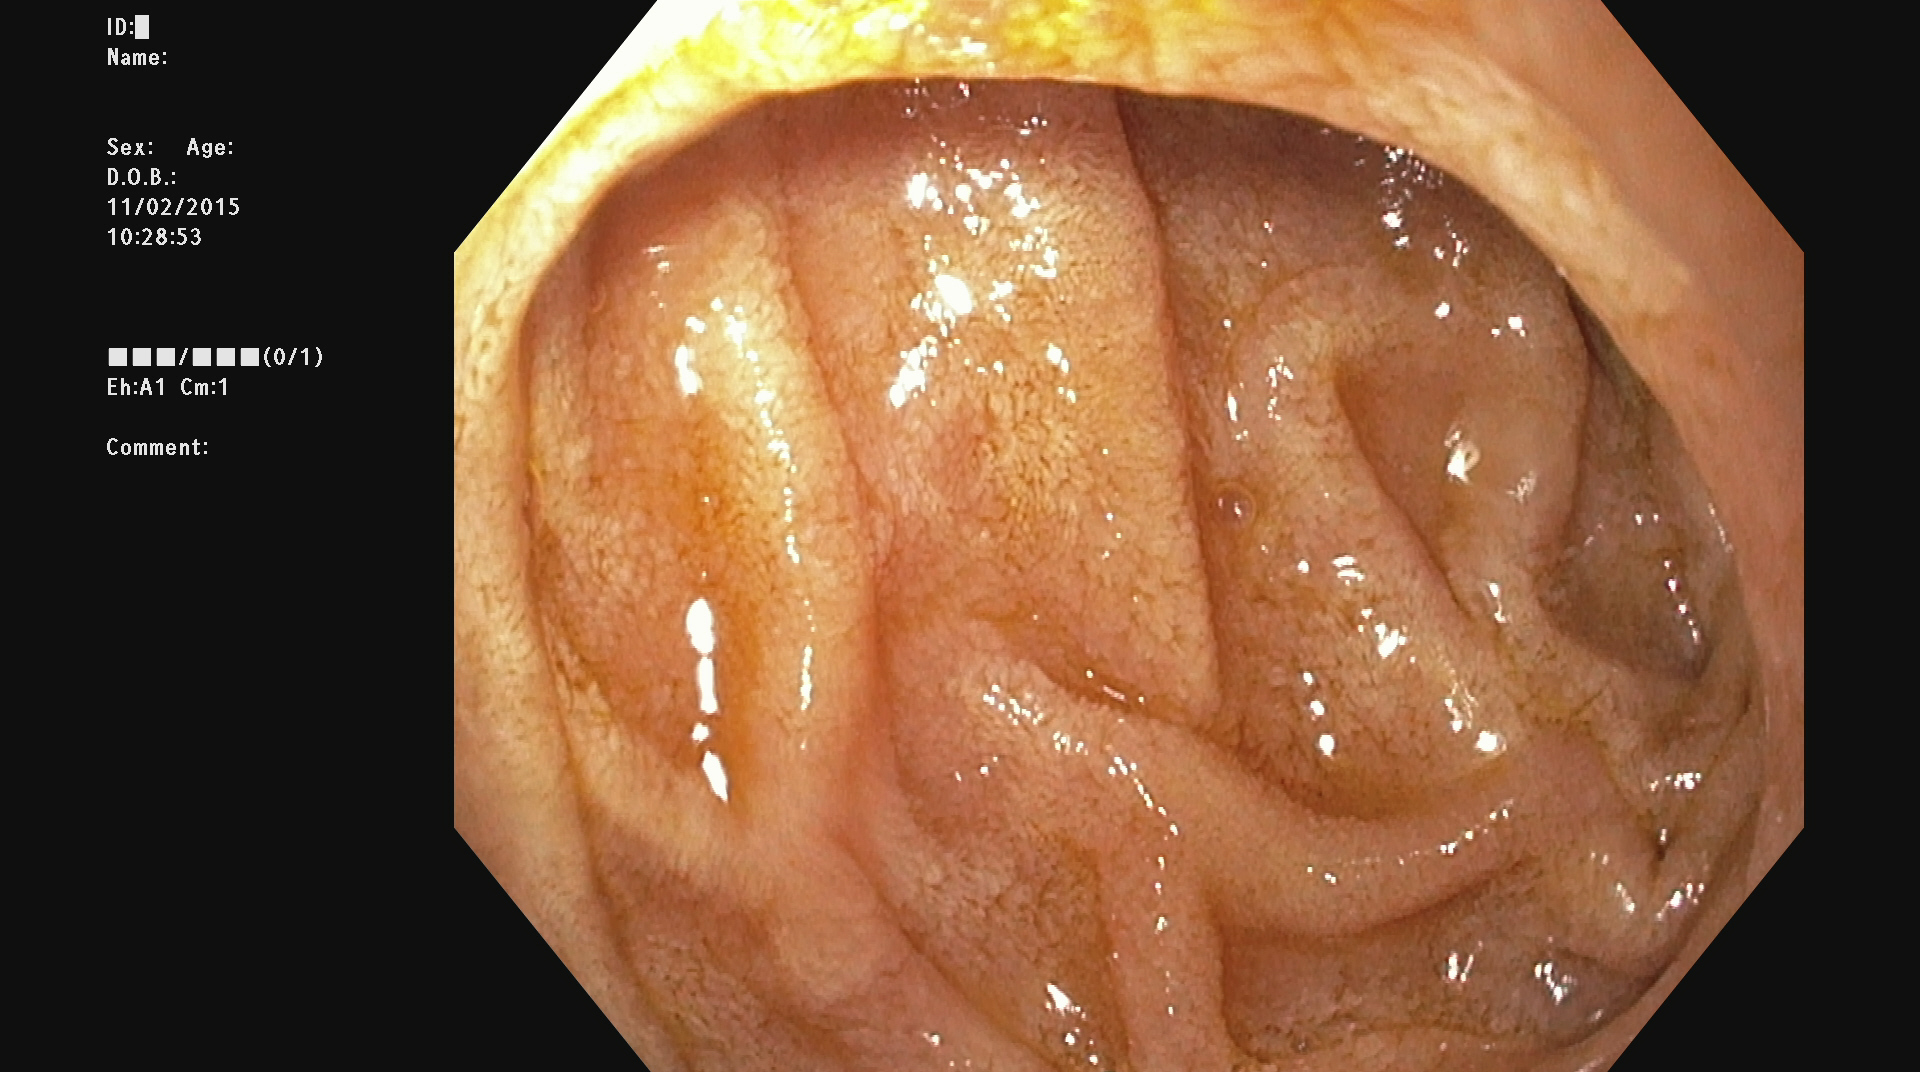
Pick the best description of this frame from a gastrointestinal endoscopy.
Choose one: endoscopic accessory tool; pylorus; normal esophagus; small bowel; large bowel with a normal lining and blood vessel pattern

small bowel